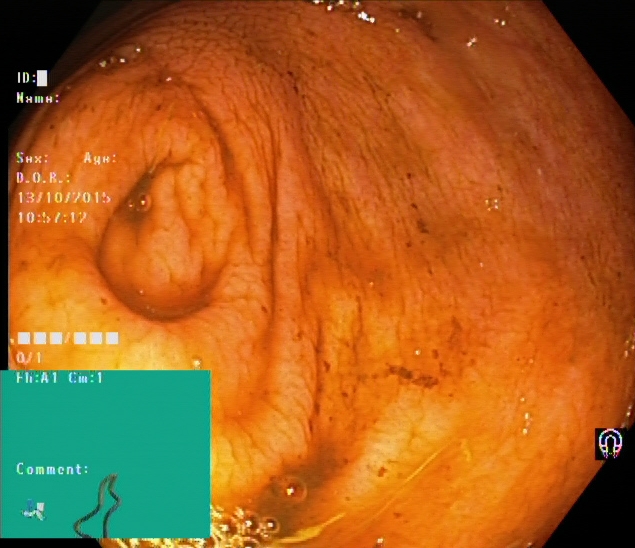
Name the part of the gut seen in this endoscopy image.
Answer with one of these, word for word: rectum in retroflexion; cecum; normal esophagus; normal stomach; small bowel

cecum